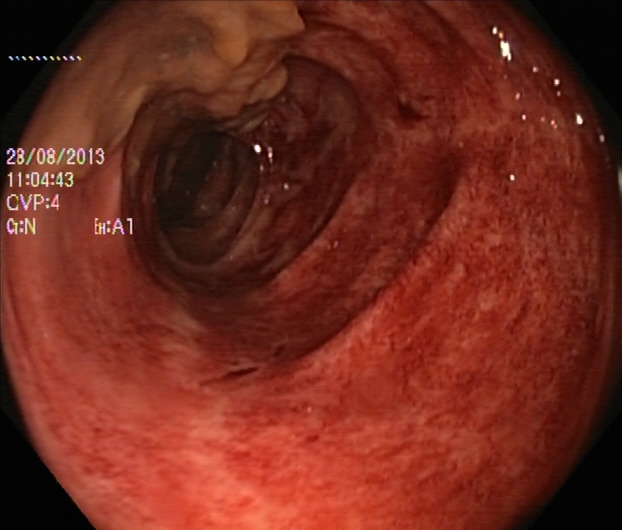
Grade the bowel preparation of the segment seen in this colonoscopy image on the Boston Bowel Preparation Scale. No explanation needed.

Boston Bowel Preparation Scale score 0–1 (inadequate preparation)